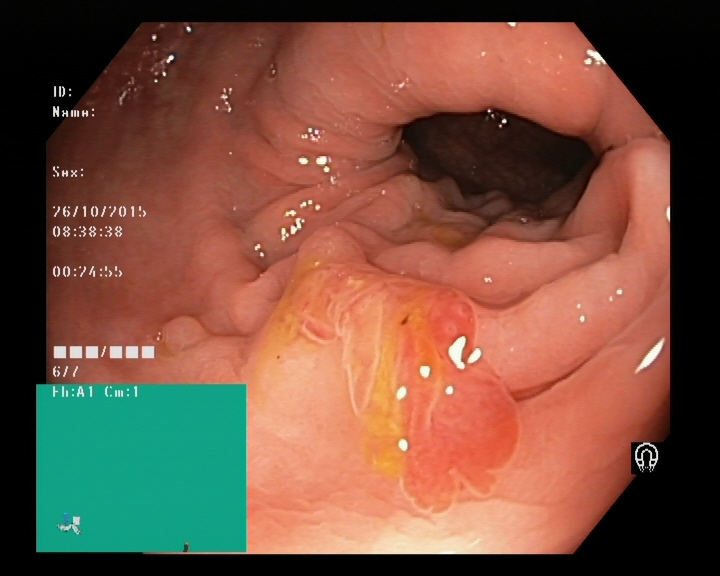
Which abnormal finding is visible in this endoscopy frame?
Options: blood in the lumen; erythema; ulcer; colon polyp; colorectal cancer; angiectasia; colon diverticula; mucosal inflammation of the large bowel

colon polyp